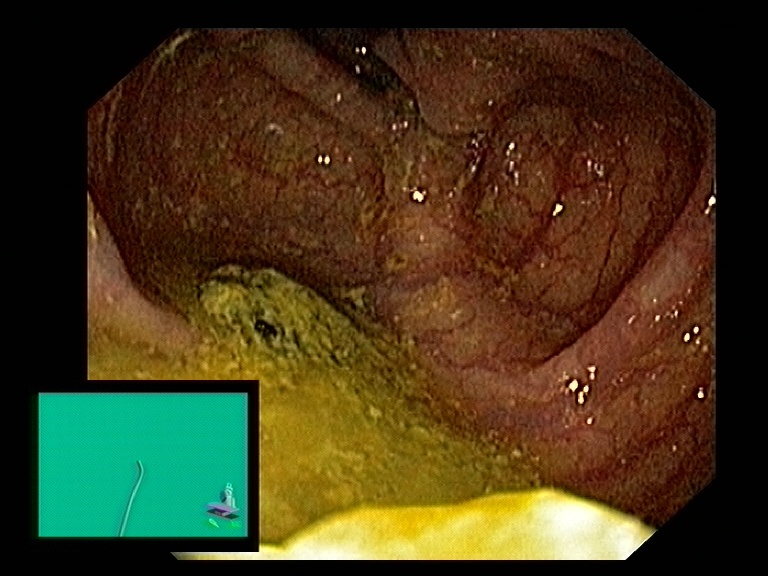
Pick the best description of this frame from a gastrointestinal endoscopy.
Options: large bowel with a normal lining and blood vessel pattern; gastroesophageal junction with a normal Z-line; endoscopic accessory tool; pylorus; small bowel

large bowel with a normal lining and blood vessel pattern